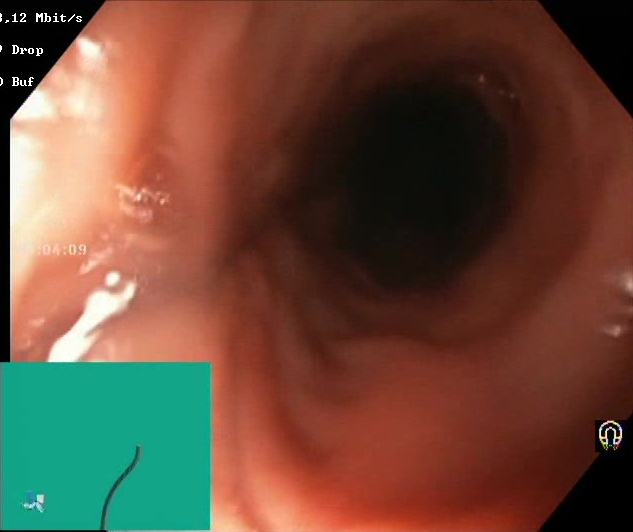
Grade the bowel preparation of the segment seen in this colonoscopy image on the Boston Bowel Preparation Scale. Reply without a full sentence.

Boston Bowel Preparation Scale score 2–3 (adequate preparation)